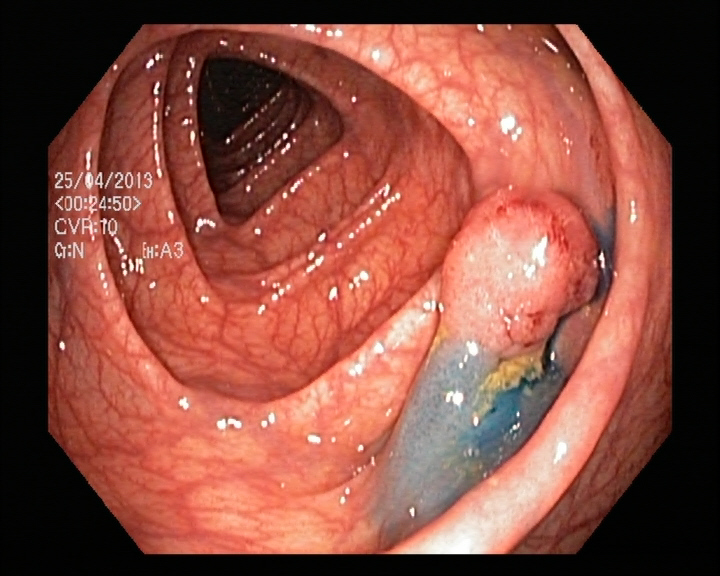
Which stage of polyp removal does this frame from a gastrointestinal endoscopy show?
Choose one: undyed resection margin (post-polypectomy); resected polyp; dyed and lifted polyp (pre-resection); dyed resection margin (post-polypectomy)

dyed and lifted polyp (pre-resection)